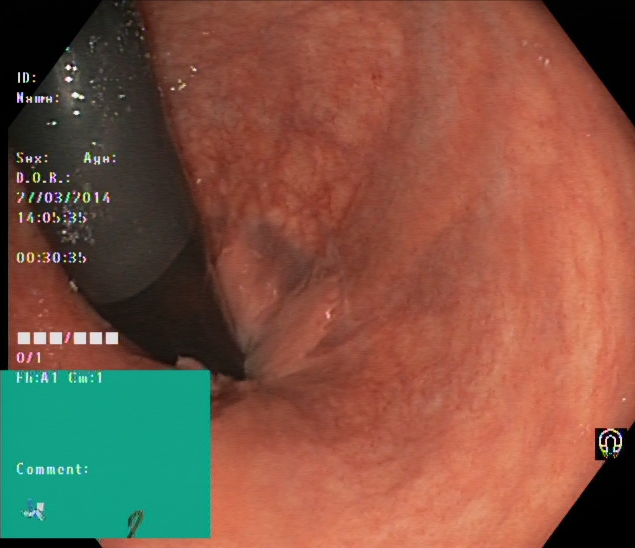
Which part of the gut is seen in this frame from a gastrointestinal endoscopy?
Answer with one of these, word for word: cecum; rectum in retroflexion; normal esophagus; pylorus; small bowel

rectum in retroflexion